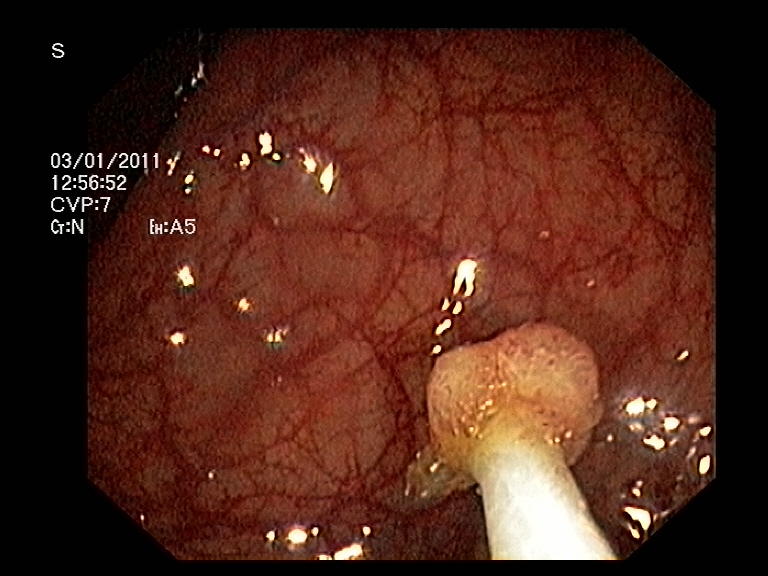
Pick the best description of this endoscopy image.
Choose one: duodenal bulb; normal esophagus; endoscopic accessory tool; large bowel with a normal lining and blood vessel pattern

endoscopic accessory tool